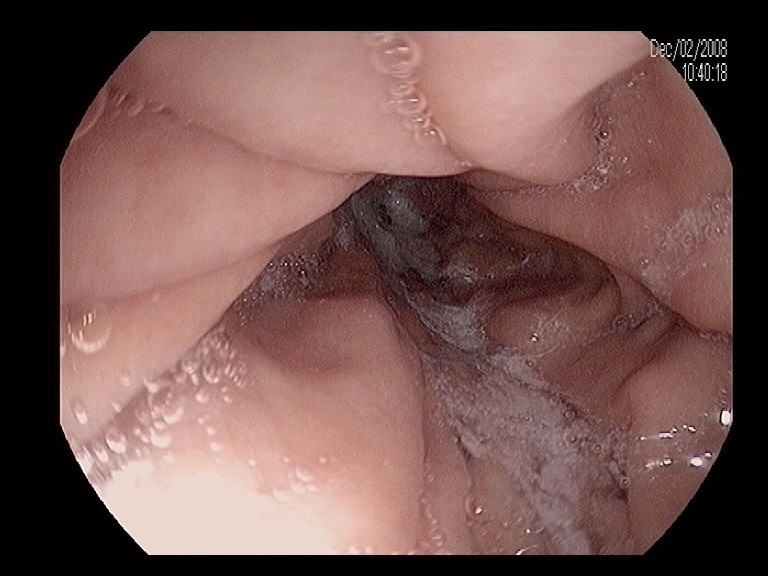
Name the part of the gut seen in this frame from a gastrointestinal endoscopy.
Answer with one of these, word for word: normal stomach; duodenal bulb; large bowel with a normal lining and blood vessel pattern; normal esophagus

normal stomach